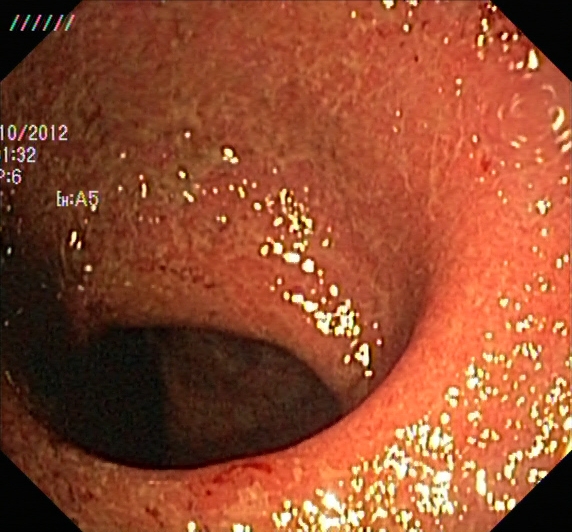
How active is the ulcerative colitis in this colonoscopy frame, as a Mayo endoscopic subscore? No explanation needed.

ulcerative colitis, Mayo endoscopic subscore 2